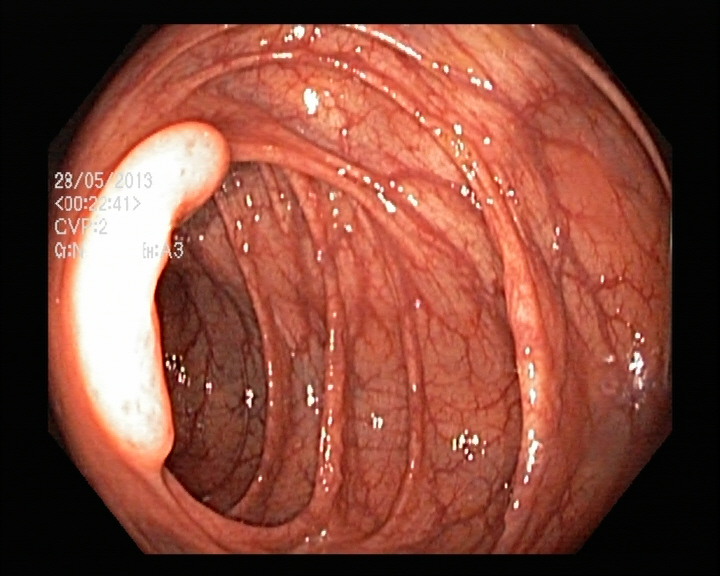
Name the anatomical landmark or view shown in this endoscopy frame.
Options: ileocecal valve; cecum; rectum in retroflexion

ileocecal valve